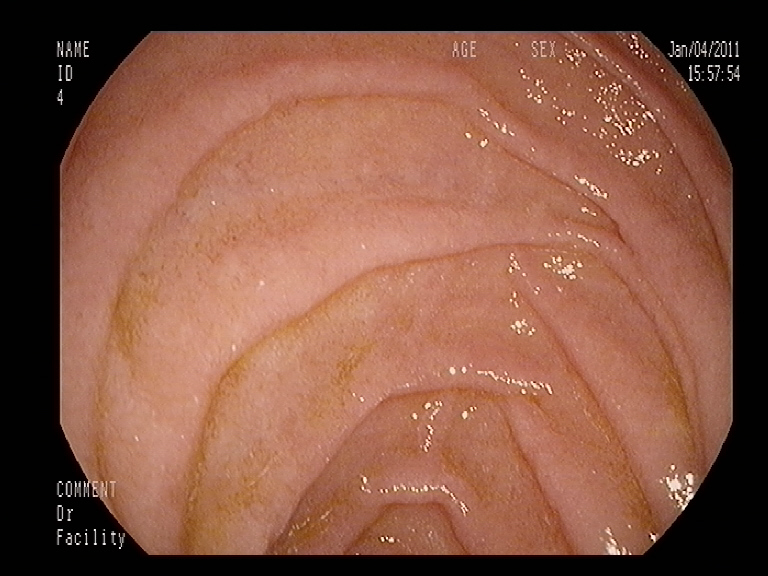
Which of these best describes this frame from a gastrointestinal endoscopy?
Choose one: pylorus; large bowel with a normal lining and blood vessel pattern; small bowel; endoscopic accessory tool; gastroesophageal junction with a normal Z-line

small bowel